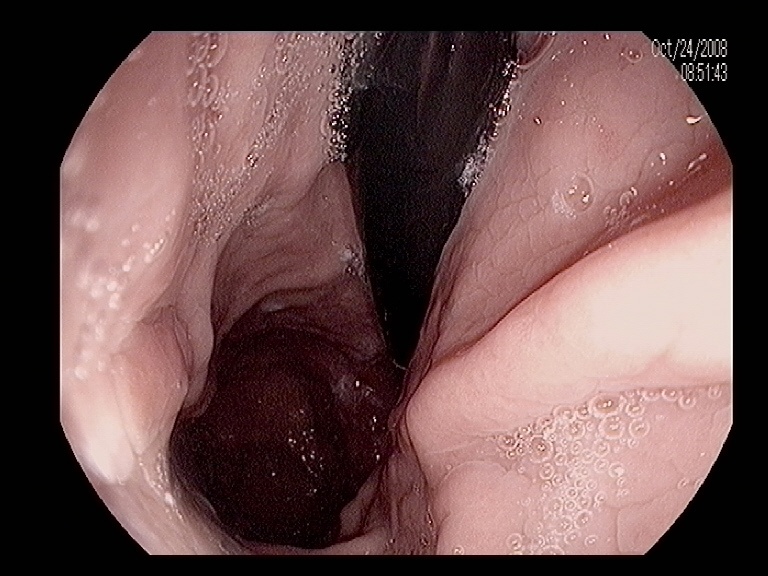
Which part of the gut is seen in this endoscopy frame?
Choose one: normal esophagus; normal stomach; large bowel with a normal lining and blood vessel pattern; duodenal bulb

normal stomach